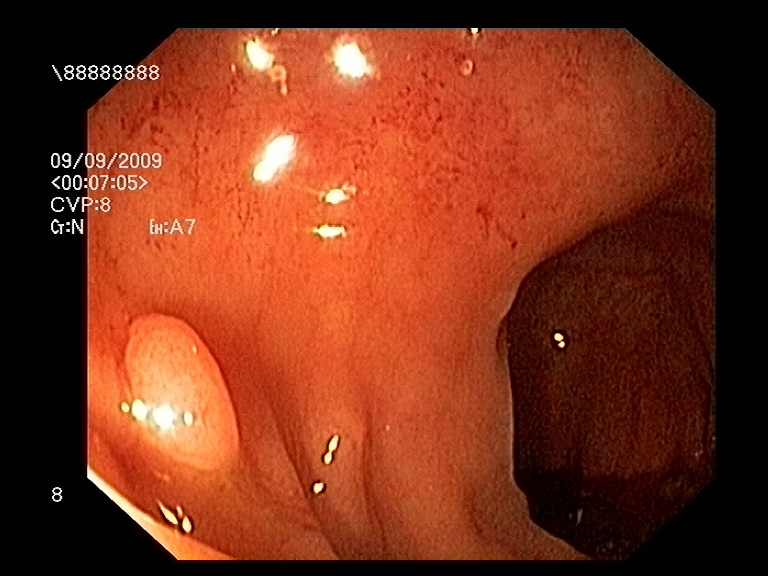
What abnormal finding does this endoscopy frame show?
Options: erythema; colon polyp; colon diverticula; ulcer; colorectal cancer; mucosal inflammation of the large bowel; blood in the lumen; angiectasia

colon polyp